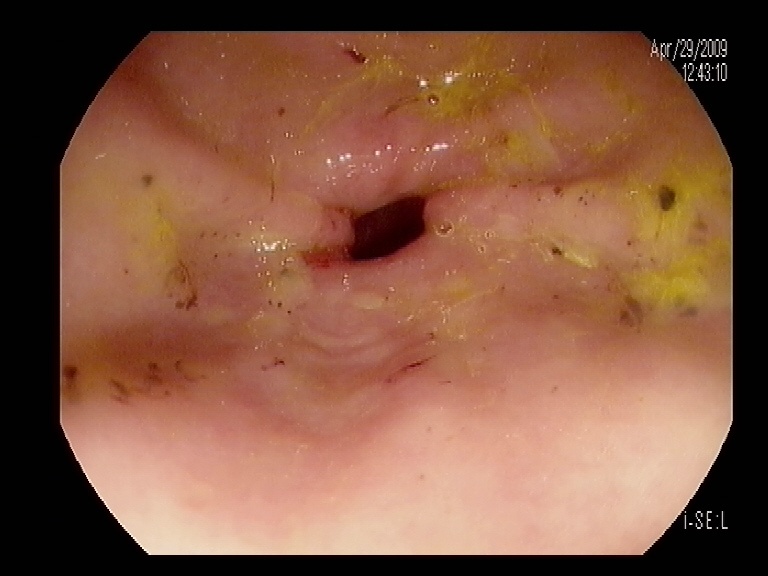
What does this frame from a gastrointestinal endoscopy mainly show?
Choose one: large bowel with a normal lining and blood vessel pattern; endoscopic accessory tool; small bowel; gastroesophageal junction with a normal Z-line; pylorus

pylorus